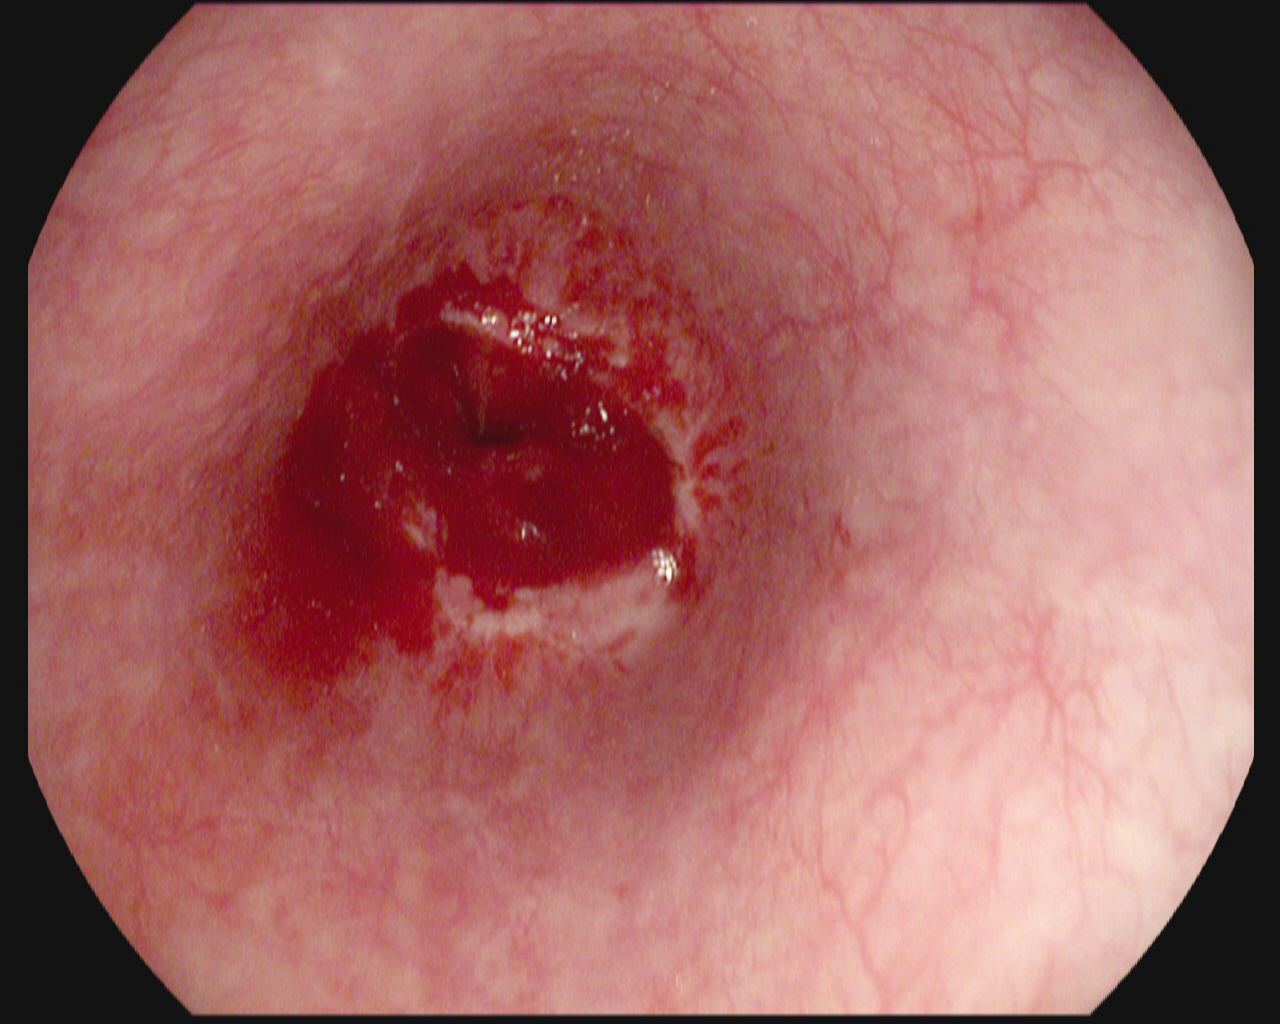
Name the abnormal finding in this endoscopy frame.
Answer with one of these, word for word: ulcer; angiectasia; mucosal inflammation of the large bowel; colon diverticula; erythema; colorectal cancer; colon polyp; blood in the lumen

blood in the lumen